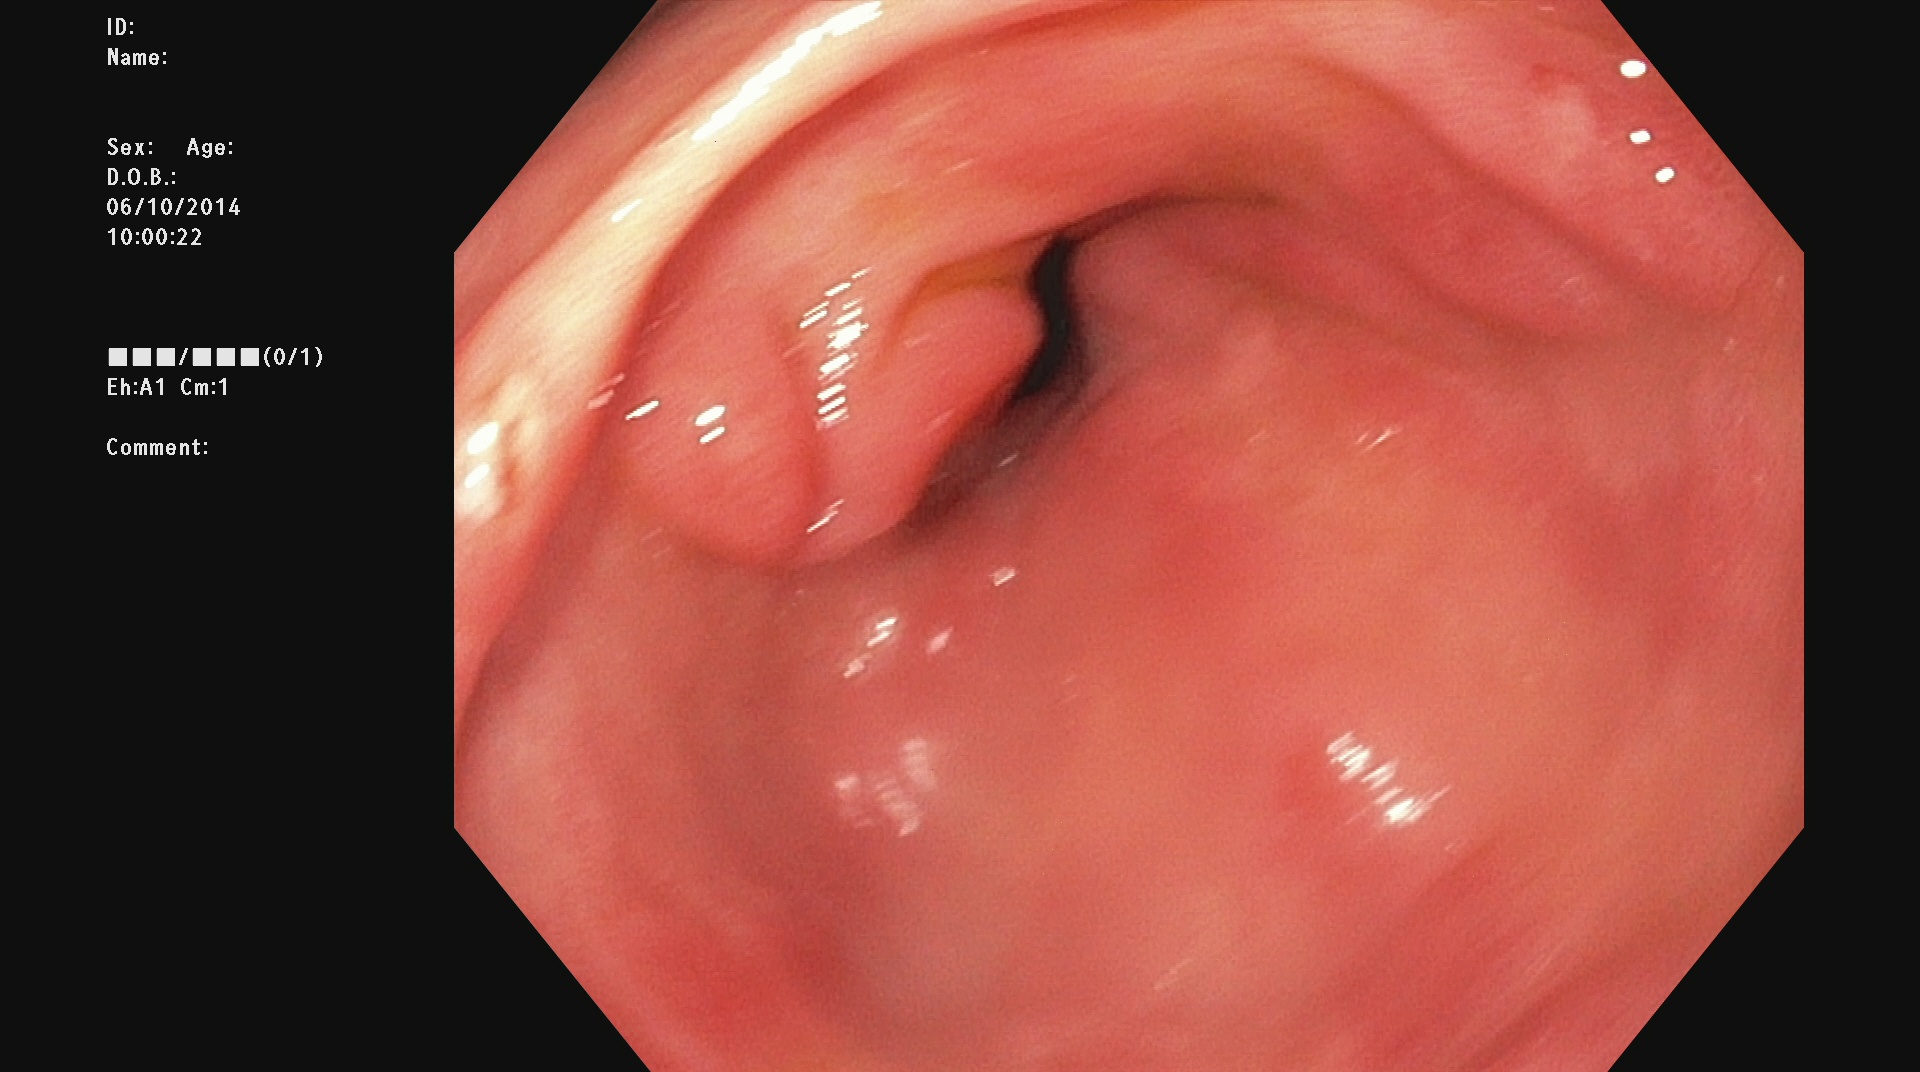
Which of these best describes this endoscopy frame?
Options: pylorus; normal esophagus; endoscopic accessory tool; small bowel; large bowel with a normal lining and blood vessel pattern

pylorus